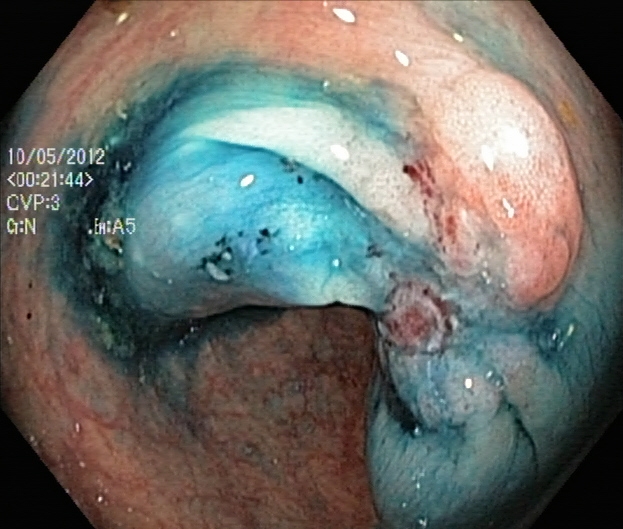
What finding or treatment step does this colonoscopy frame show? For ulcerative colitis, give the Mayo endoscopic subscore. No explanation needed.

dyed and lifted polyp (pre-resection)